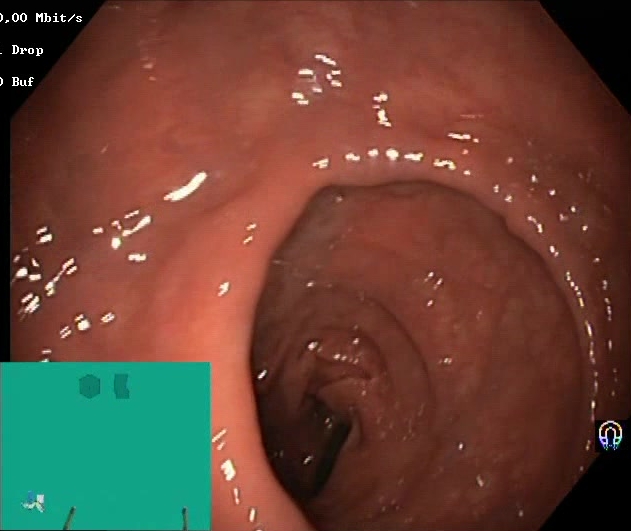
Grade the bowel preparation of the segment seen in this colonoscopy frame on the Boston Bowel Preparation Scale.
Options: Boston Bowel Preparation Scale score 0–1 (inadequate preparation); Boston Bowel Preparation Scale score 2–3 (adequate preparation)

Boston Bowel Preparation Scale score 2–3 (adequate preparation)